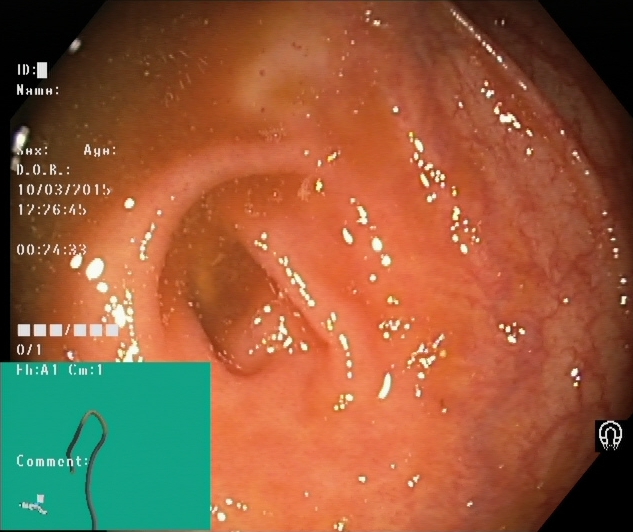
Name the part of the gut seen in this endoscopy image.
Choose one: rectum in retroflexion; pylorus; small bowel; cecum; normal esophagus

cecum